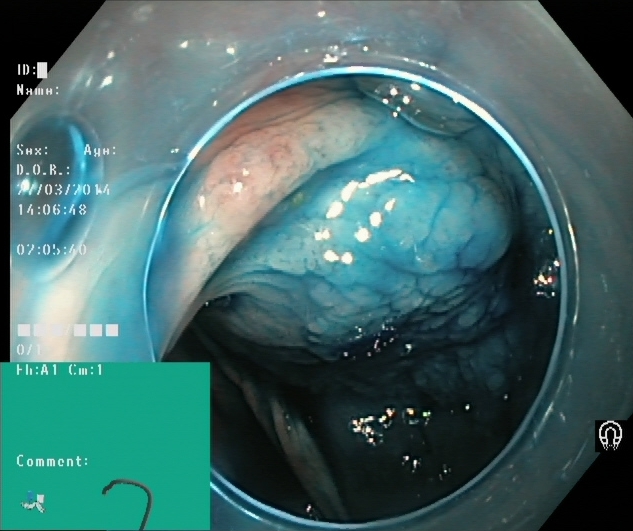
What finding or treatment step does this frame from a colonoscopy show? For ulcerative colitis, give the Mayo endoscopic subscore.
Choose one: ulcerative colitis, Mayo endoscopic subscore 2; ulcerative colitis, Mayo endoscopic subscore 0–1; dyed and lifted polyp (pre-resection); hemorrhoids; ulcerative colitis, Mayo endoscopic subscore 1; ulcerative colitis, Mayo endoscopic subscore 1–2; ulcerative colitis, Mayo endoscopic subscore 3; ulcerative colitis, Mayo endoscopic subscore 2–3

dyed and lifted polyp (pre-resection)